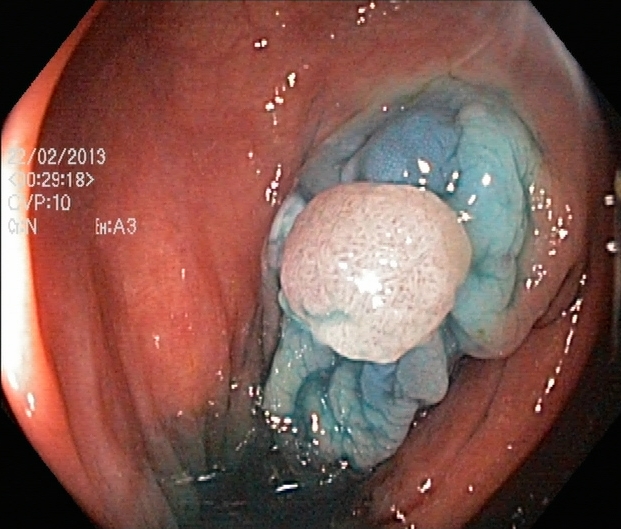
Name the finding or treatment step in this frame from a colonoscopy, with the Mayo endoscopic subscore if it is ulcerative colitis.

dyed and lifted polyp (pre-resection)